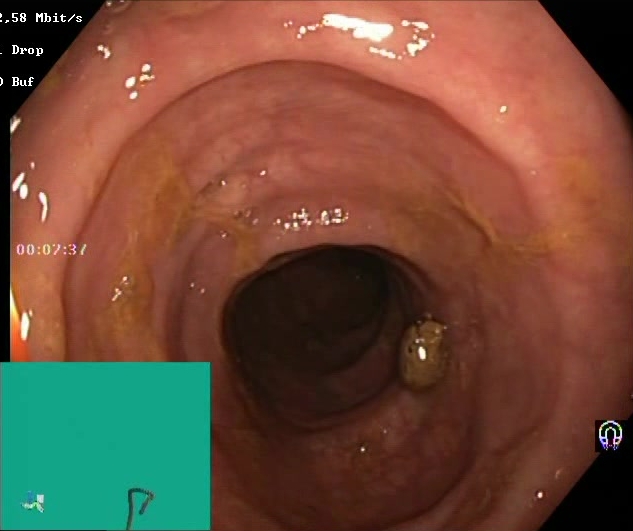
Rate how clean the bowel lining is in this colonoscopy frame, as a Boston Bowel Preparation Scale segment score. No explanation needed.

Boston Bowel Preparation Scale score 2–3 (adequate preparation)